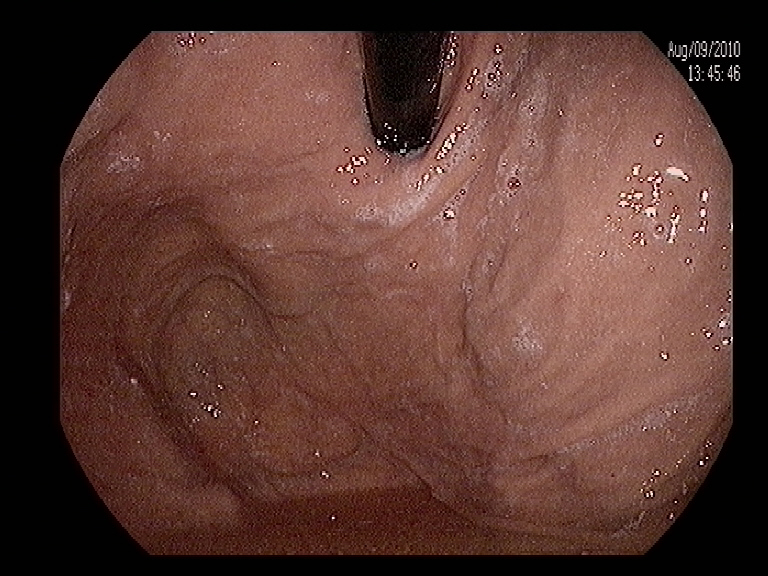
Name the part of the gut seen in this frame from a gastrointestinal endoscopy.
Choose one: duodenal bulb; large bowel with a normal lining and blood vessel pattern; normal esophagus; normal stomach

normal stomach